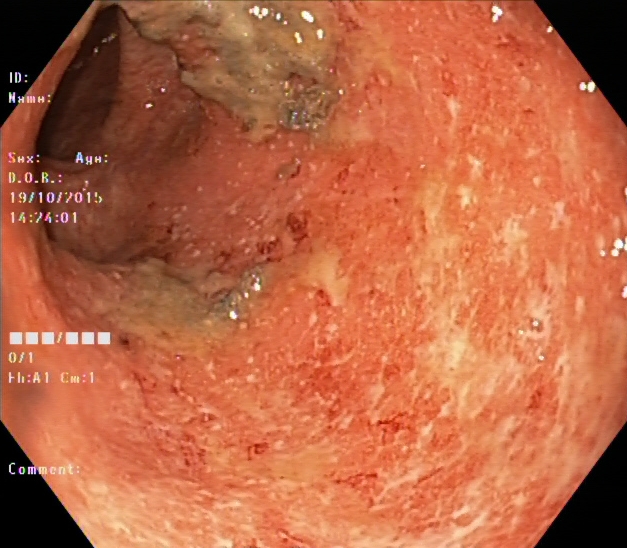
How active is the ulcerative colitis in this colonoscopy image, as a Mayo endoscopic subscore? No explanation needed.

ulcerative colitis, Mayo endoscopic subscore 2